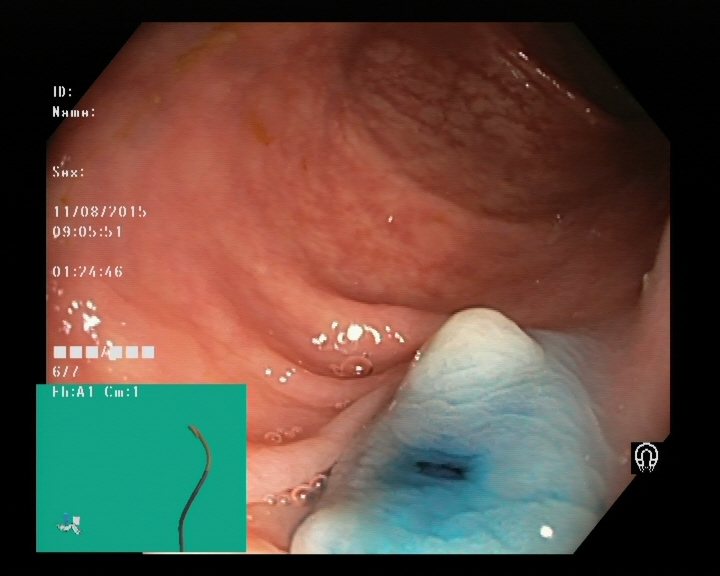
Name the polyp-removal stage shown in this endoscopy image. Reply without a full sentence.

dyed and lifted polyp (pre-resection)